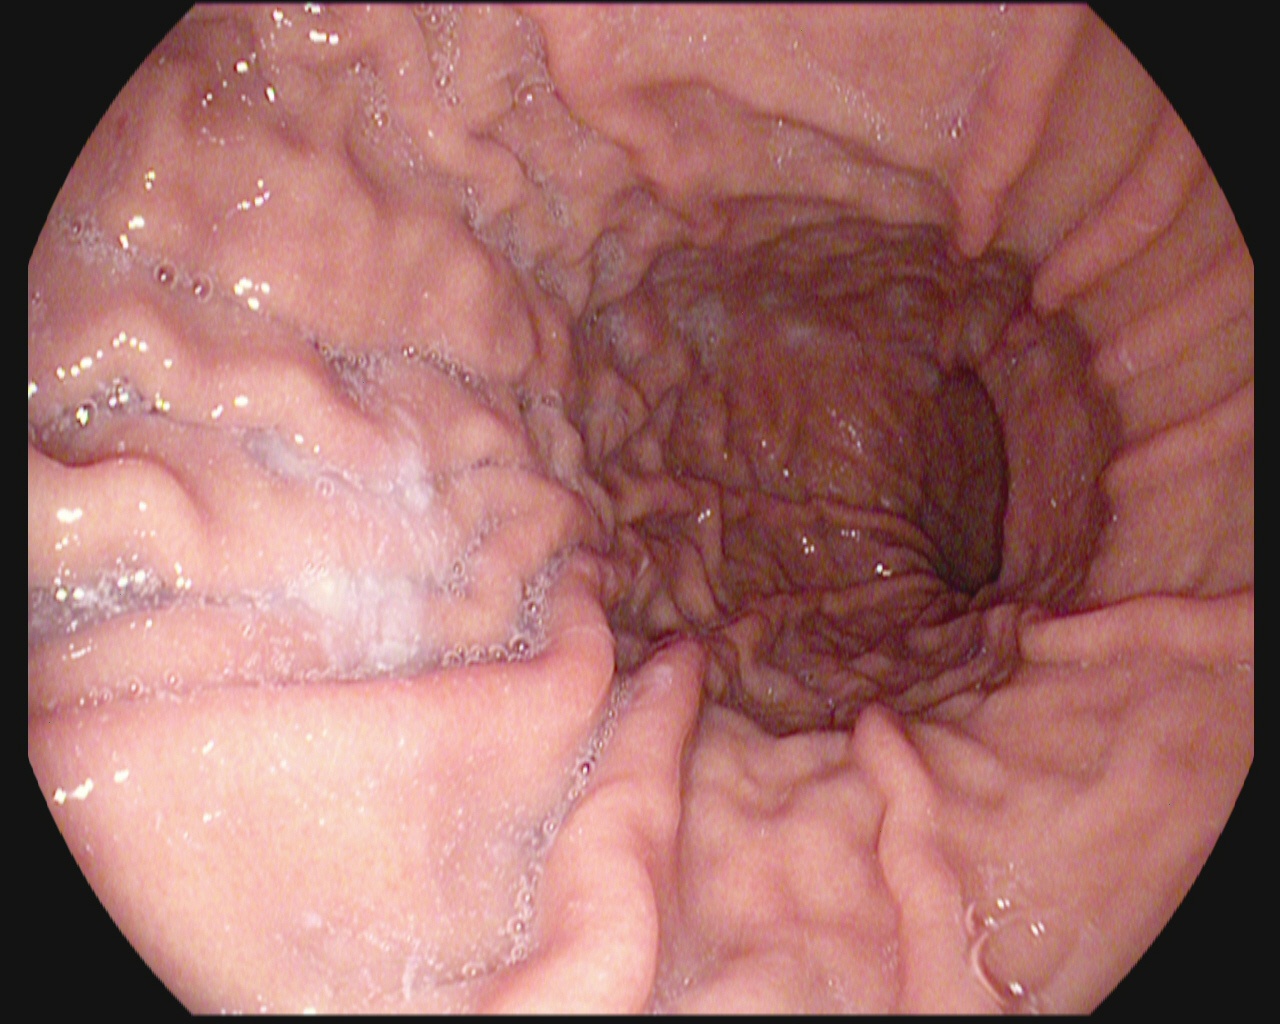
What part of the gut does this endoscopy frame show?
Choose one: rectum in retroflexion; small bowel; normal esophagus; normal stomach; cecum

normal stomach